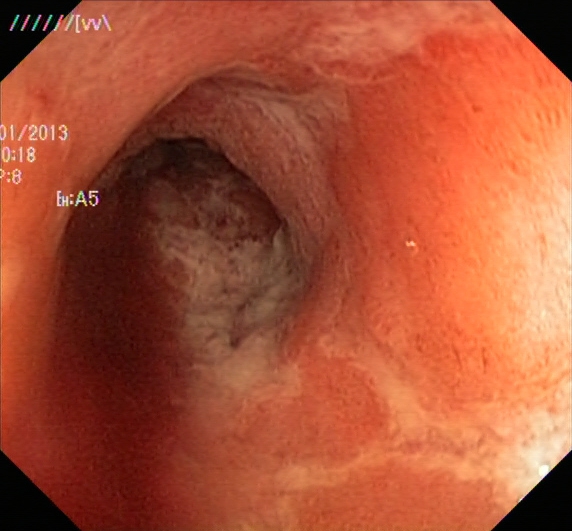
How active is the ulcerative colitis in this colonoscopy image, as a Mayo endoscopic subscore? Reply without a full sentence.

ulcerative colitis, Mayo endoscopic subscore 2